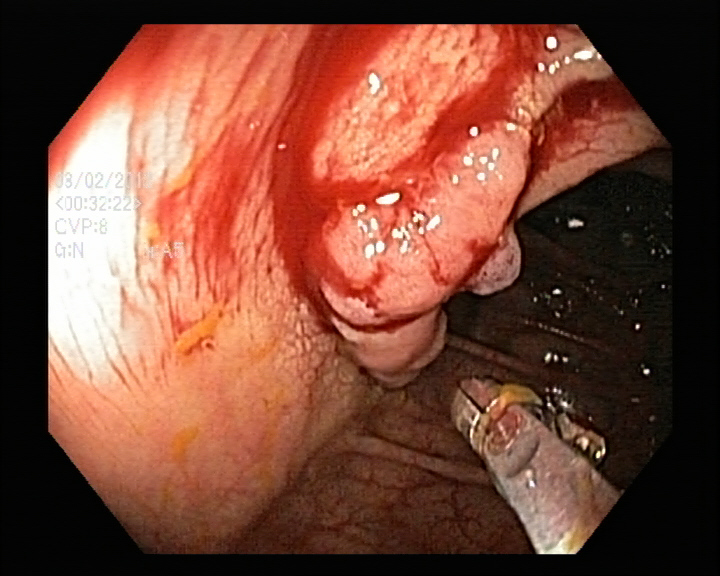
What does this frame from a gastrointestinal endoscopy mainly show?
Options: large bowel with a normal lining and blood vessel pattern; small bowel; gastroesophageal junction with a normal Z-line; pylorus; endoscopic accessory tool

endoscopic accessory tool